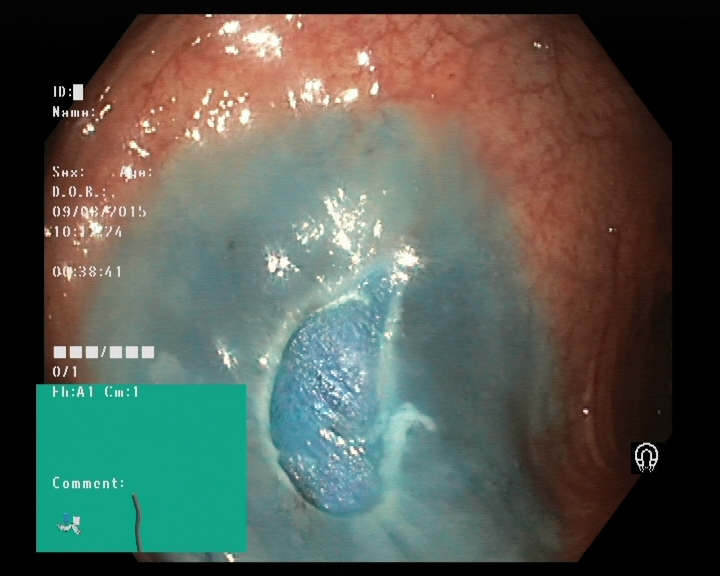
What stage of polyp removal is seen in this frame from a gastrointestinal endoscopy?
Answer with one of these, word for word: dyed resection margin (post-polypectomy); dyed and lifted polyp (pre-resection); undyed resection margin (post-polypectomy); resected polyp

dyed resection margin (post-polypectomy)